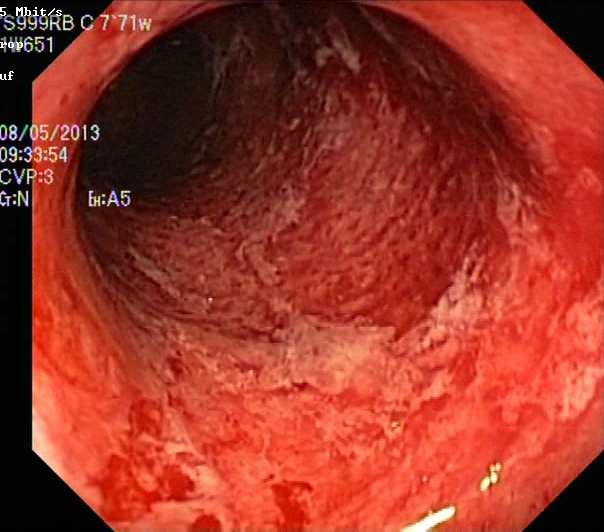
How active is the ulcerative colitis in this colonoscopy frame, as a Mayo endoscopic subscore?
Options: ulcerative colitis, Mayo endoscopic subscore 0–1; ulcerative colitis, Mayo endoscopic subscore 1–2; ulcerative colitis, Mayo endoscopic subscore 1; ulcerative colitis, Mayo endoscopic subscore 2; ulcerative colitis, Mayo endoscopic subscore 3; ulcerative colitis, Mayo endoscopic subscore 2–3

ulcerative colitis, Mayo endoscopic subscore 3